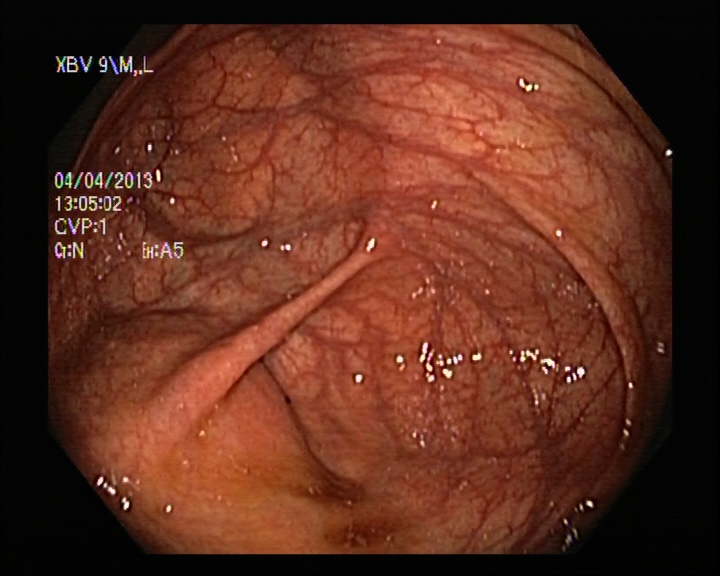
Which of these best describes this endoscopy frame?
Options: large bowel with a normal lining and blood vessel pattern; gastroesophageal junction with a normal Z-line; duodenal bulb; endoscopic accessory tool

large bowel with a normal lining and blood vessel pattern